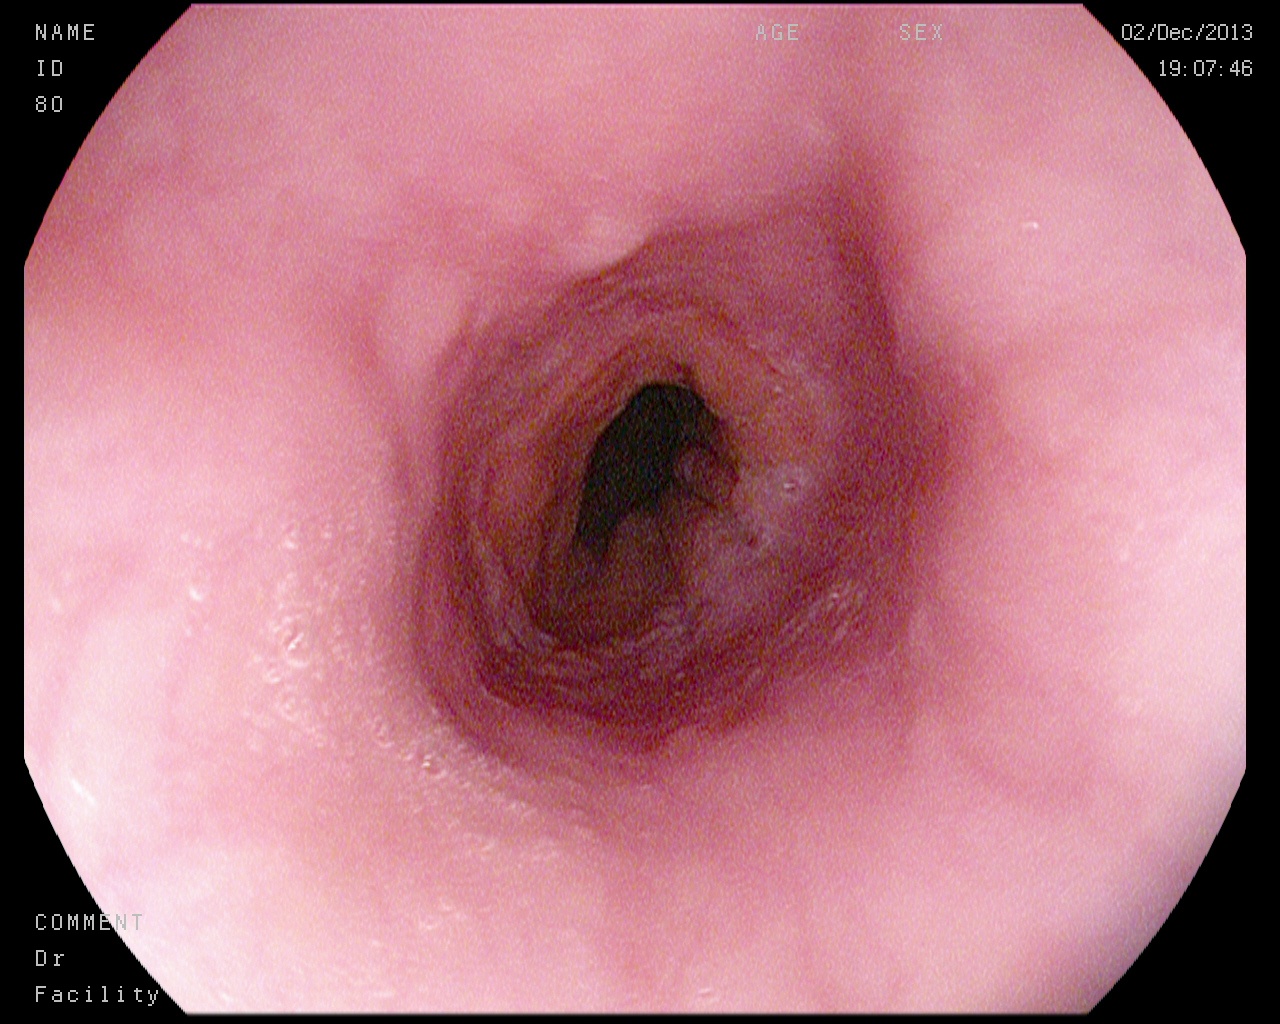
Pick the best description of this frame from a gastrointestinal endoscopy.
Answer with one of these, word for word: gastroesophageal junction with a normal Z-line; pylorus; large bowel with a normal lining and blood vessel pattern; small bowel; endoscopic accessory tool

gastroesophageal junction with a normal Z-line